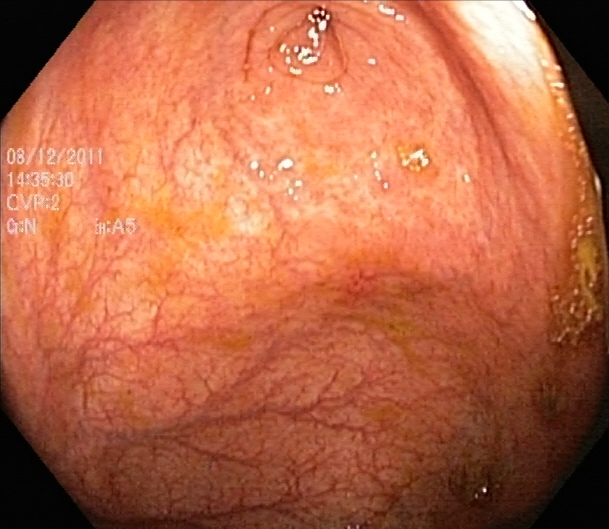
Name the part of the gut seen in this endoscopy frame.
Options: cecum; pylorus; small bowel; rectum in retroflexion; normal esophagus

cecum